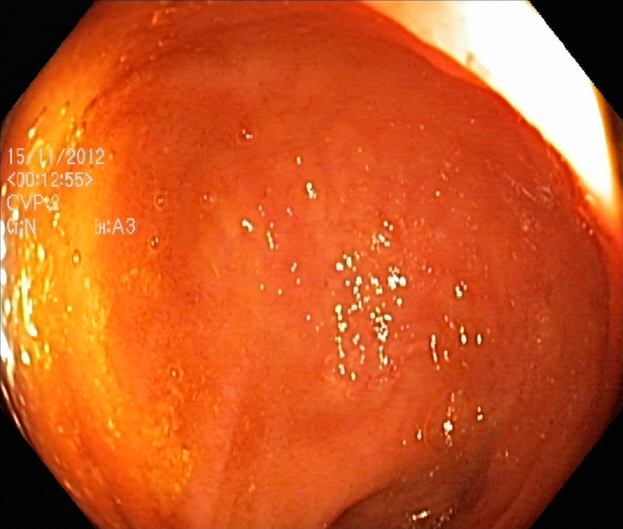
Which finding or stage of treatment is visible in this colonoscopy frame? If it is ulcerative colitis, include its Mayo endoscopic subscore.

ulcerative colitis, Mayo endoscopic subscore 1